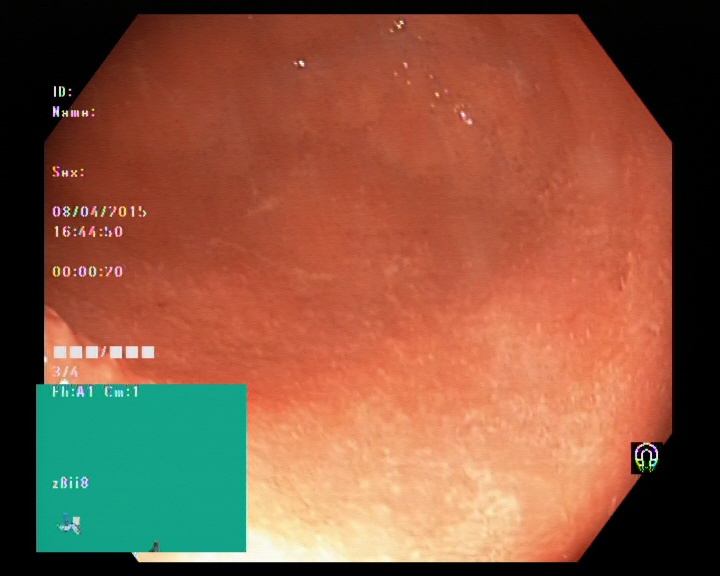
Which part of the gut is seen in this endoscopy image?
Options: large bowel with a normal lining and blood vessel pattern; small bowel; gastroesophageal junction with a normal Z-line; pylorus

large bowel with a normal lining and blood vessel pattern